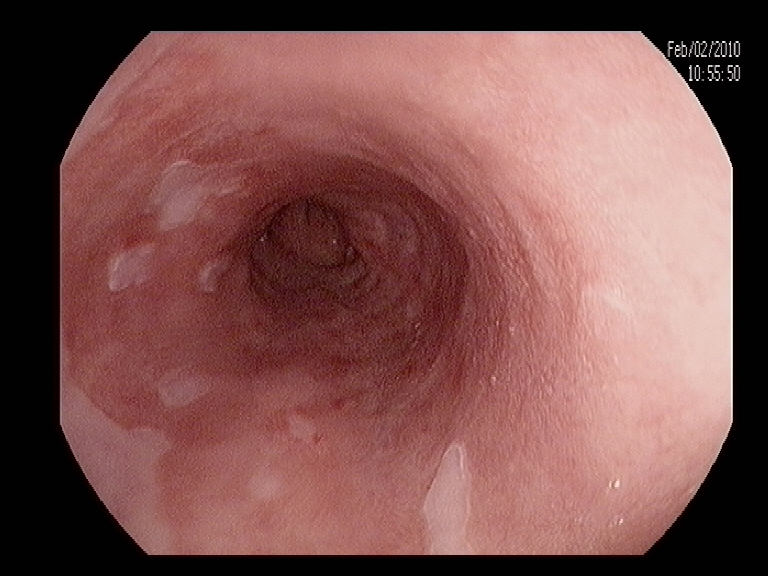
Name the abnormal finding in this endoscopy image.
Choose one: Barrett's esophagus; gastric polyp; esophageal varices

Barrett's esophagus